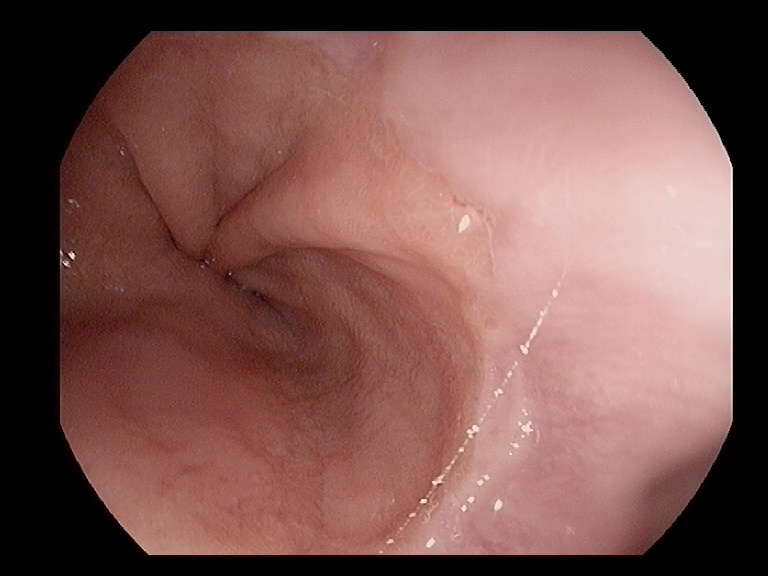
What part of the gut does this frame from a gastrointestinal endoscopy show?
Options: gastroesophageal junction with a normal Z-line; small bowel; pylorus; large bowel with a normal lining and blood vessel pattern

gastroesophageal junction with a normal Z-line